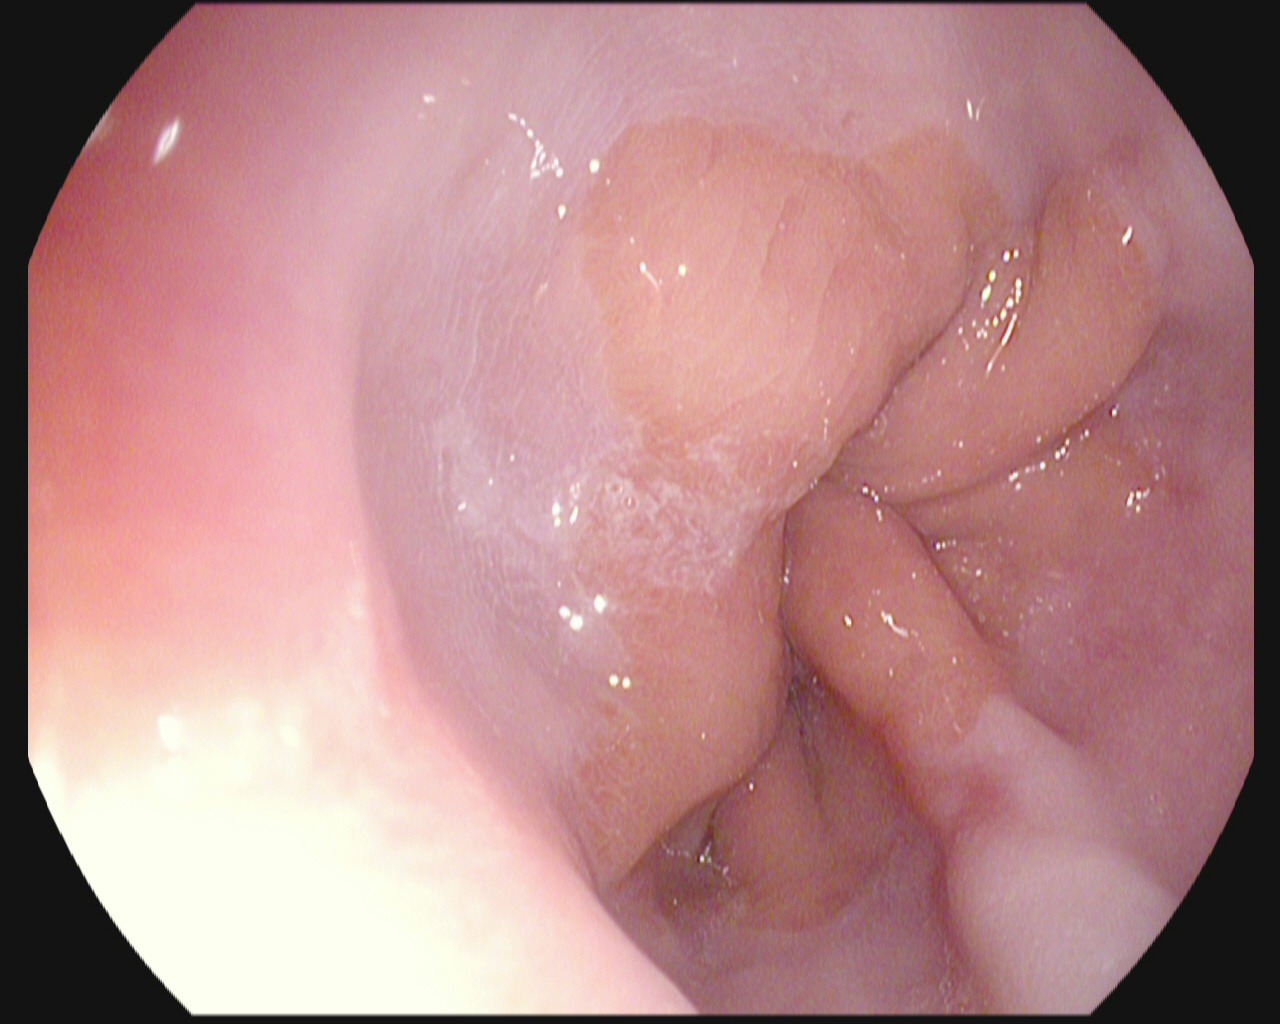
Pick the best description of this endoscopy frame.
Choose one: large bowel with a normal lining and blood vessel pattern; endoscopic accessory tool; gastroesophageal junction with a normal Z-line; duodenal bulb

gastroesophageal junction with a normal Z-line